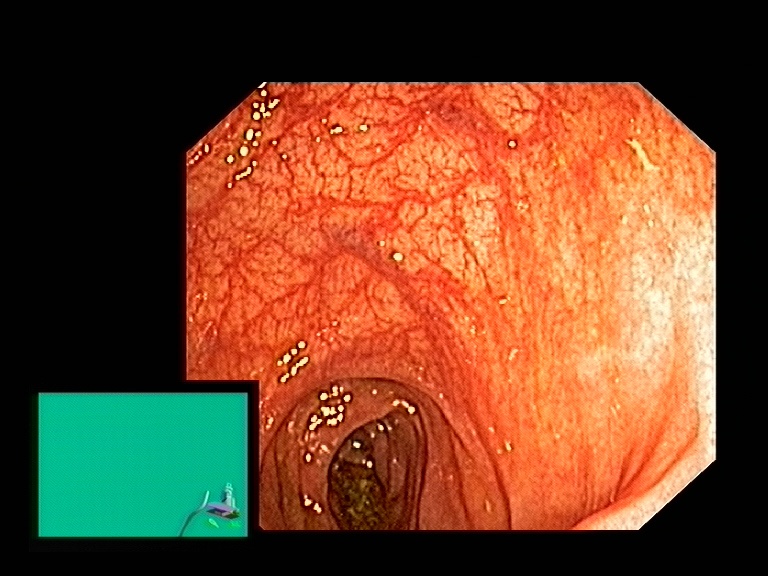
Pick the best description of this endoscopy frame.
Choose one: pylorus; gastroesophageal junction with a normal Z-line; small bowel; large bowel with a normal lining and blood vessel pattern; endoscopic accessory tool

large bowel with a normal lining and blood vessel pattern